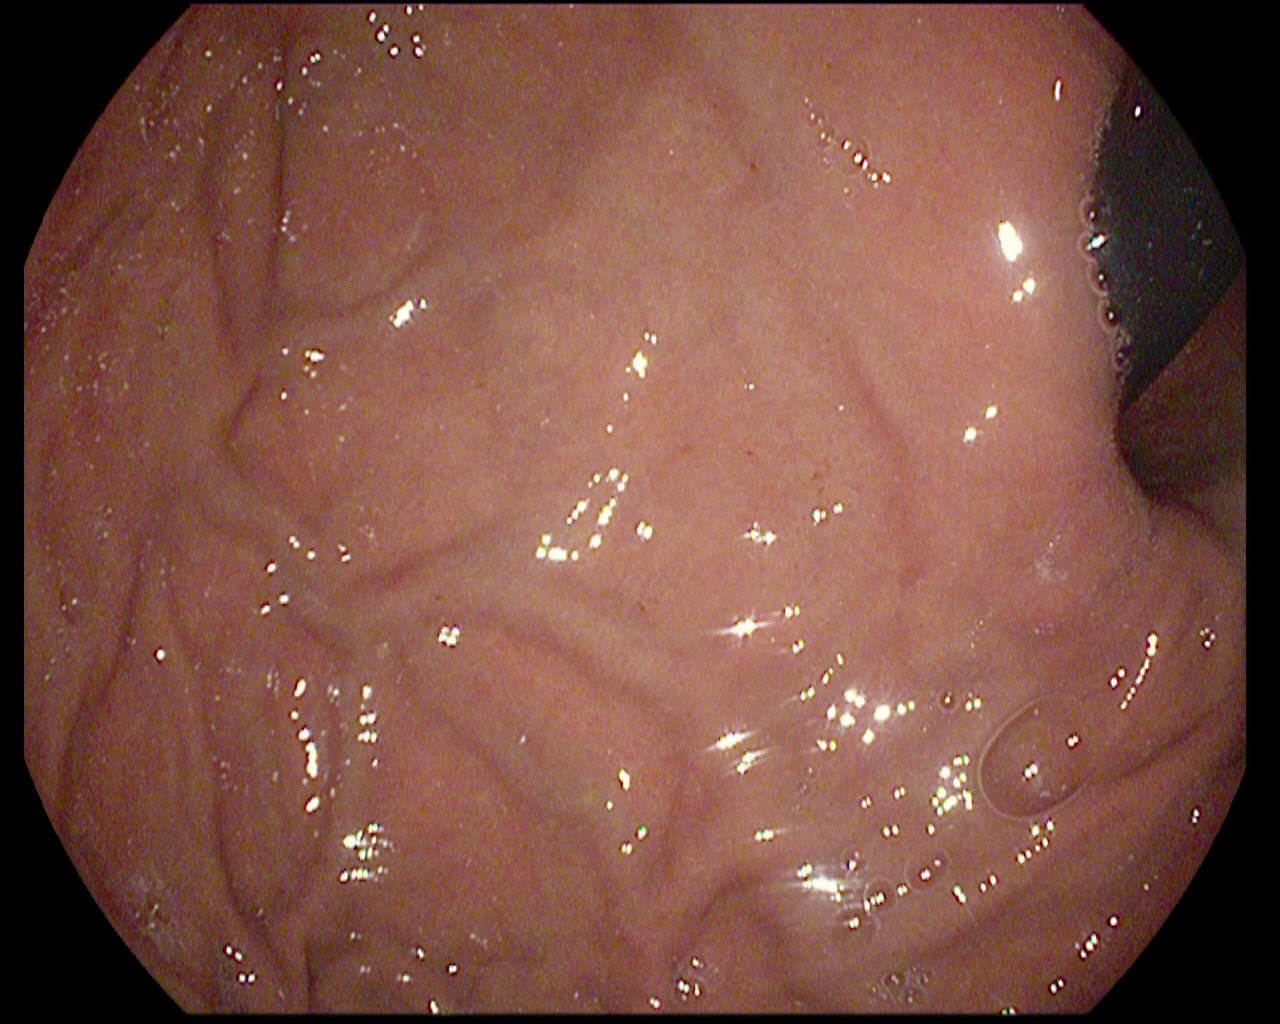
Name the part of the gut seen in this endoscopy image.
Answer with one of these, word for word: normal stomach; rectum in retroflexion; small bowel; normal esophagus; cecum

normal stomach